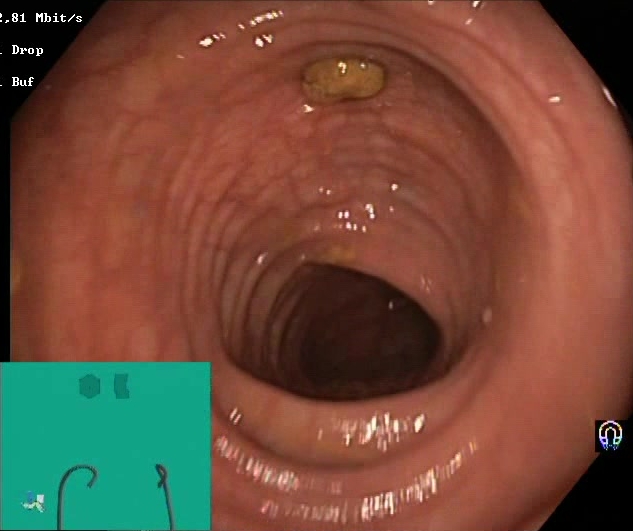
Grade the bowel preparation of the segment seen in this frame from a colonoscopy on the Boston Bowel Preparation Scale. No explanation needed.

Boston Bowel Preparation Scale score 2–3 (adequate preparation)